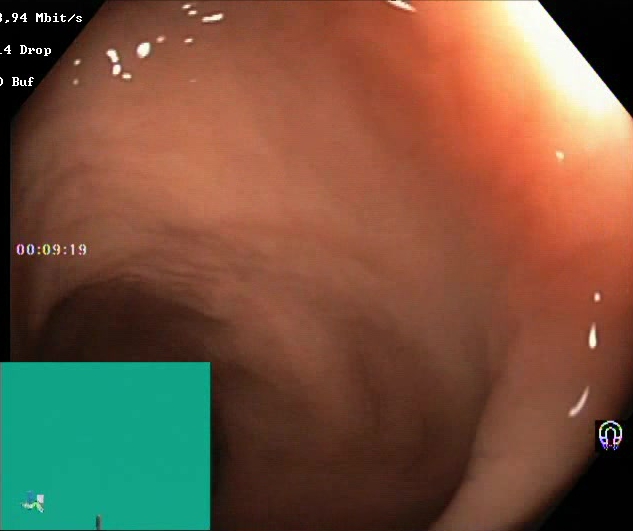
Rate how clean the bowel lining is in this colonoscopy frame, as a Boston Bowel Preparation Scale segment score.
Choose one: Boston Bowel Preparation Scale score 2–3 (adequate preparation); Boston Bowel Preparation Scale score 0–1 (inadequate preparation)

Boston Bowel Preparation Scale score 2–3 (adequate preparation)